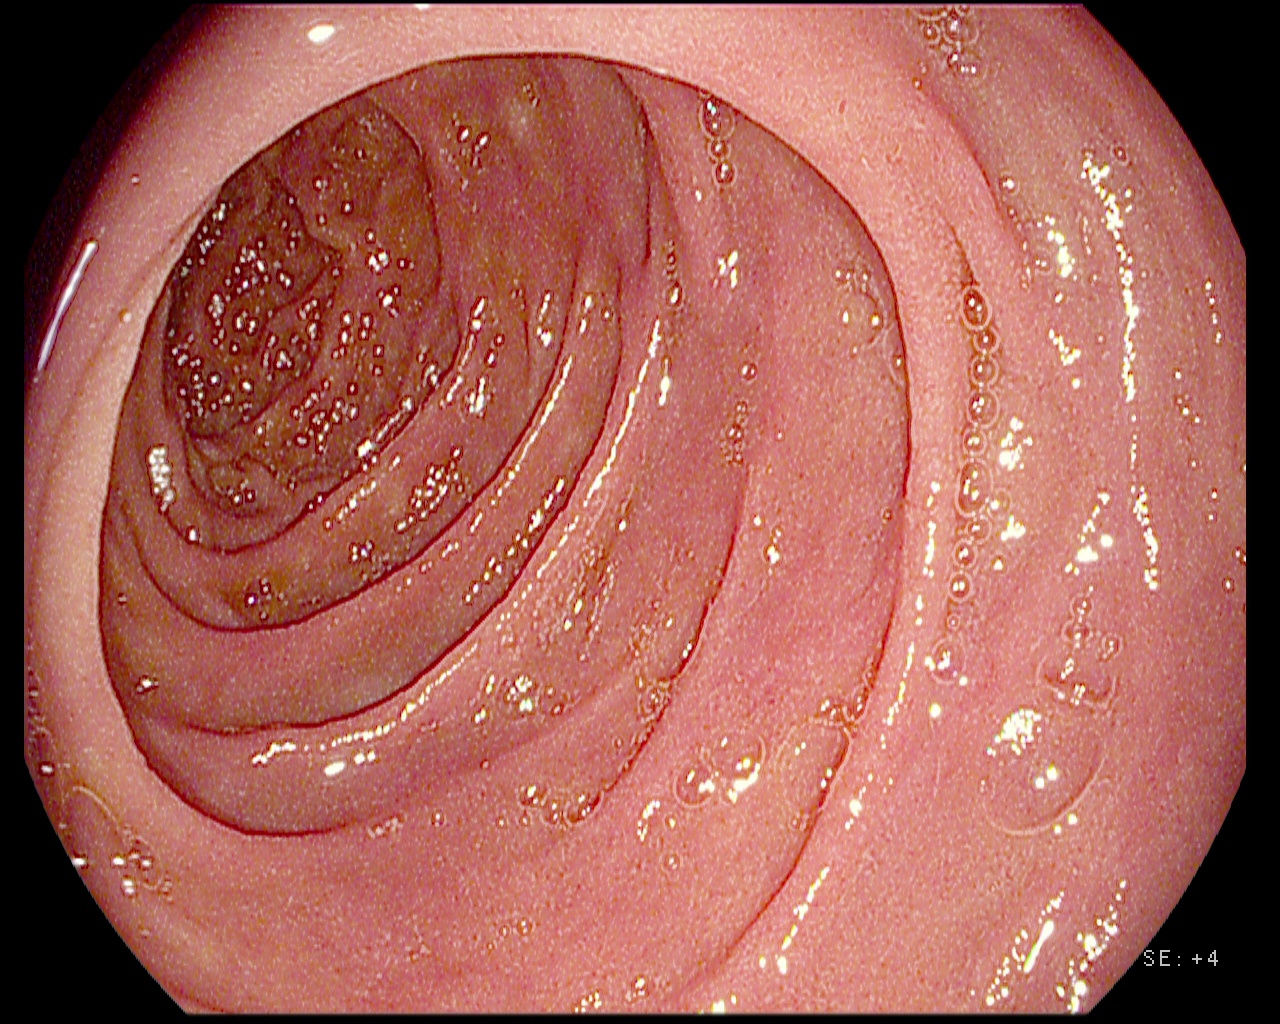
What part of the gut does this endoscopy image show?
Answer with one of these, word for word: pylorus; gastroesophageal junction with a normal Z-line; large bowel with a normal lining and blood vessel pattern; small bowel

small bowel